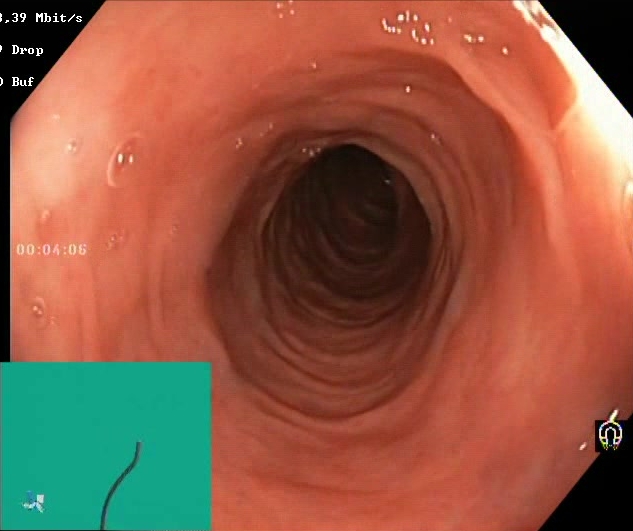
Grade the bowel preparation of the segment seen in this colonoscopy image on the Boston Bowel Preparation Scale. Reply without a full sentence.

Boston Bowel Preparation Scale score 2–3 (adequate preparation)